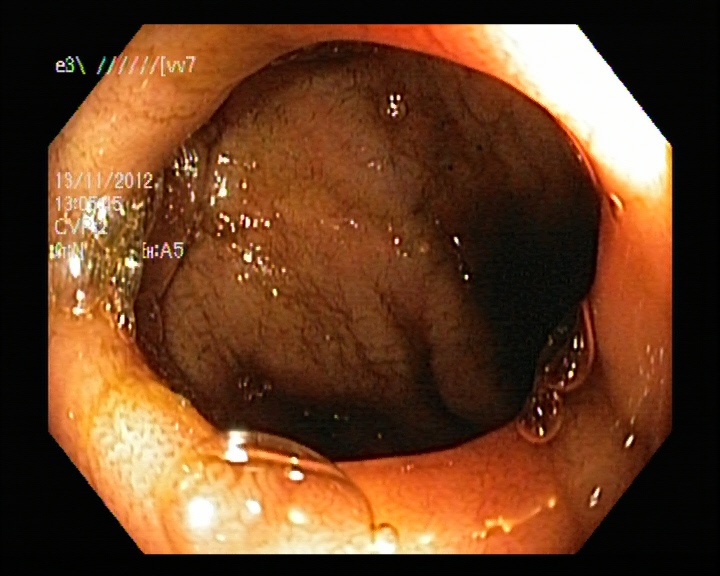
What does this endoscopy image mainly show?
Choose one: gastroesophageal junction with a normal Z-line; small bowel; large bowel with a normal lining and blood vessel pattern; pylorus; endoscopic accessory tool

large bowel with a normal lining and blood vessel pattern